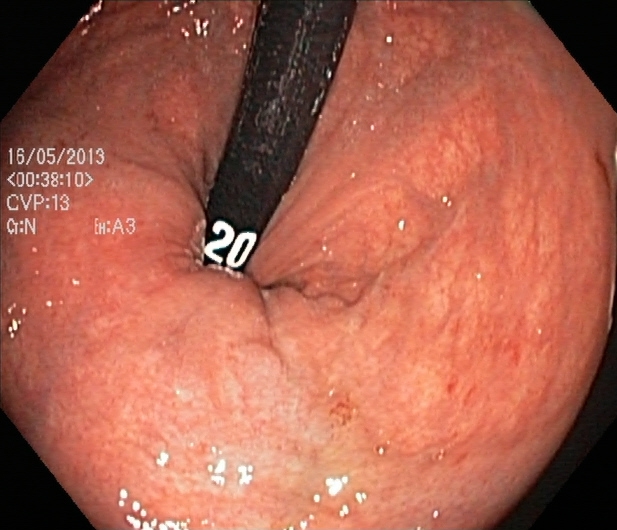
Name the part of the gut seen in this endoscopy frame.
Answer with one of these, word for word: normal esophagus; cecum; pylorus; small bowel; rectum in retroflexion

rectum in retroflexion